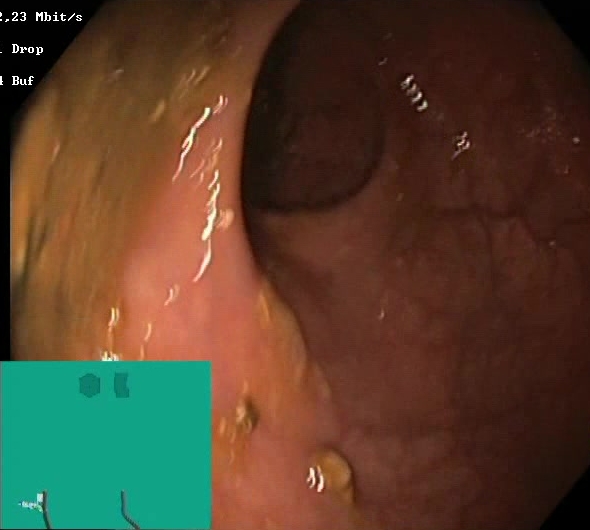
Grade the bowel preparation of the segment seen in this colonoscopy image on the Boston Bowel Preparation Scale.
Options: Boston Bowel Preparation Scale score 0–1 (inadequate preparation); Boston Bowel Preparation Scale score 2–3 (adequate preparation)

Boston Bowel Preparation Scale score 0–1 (inadequate preparation)